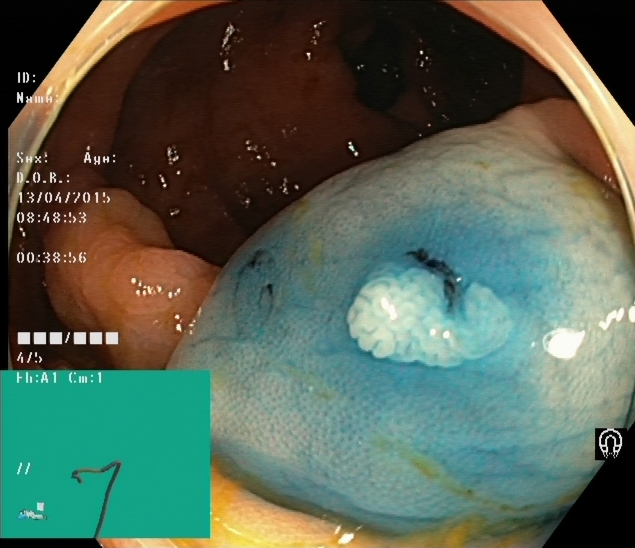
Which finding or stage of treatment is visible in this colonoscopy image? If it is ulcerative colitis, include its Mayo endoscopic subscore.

dyed and lifted polyp (pre-resection)